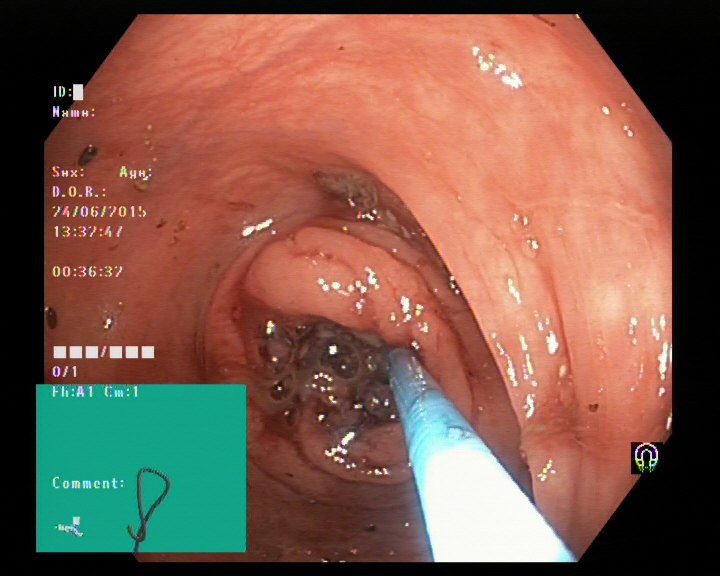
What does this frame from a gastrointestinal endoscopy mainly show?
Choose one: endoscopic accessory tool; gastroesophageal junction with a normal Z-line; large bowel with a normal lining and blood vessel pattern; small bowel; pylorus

endoscopic accessory tool